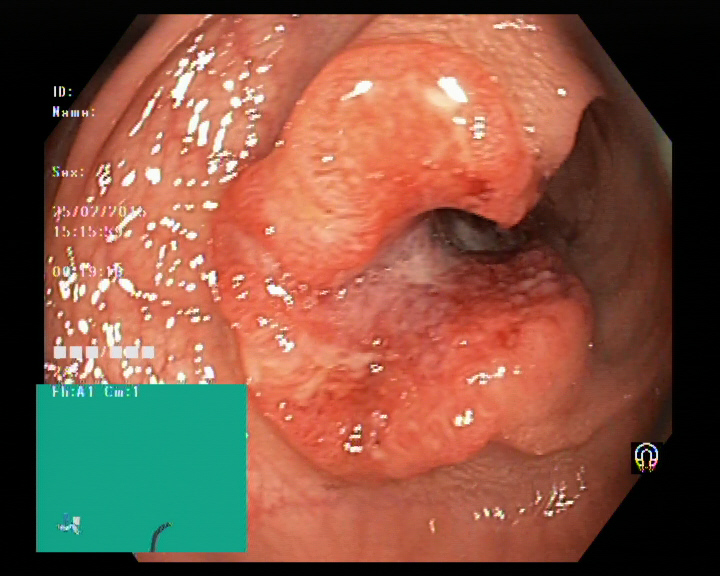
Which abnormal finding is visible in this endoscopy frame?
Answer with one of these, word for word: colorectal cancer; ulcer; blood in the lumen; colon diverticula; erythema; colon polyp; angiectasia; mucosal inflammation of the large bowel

colorectal cancer